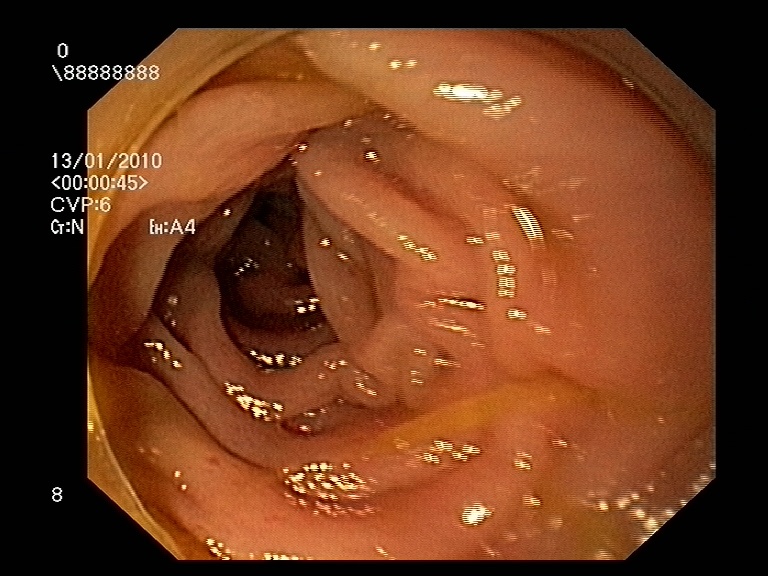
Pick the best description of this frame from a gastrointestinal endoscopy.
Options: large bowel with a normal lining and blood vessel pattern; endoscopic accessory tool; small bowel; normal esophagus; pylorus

small bowel